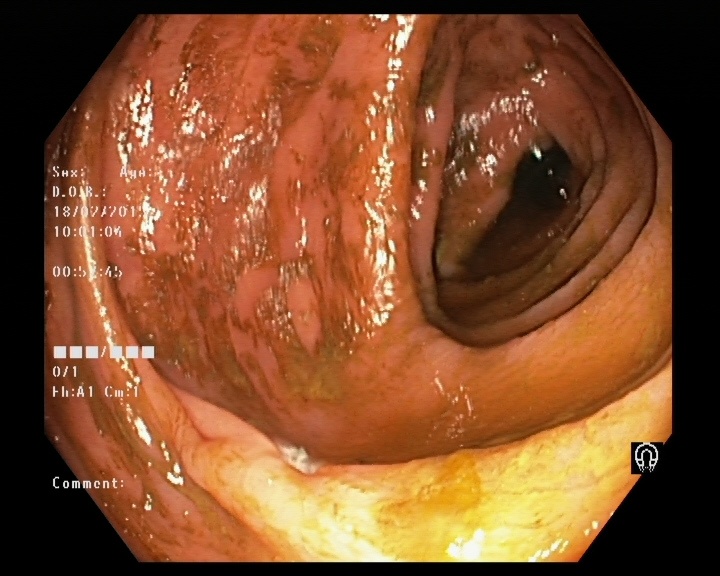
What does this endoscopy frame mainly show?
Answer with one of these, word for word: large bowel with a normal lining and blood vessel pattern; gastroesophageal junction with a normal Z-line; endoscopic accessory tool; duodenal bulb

large bowel with a normal lining and blood vessel pattern